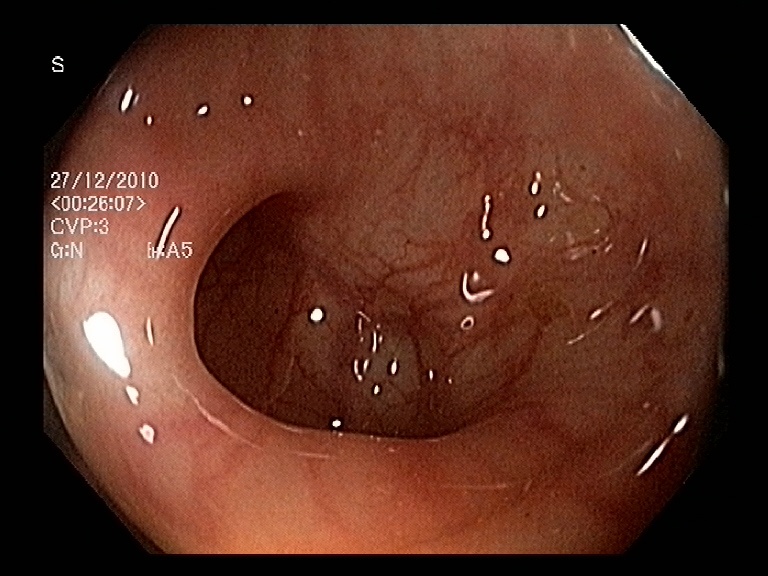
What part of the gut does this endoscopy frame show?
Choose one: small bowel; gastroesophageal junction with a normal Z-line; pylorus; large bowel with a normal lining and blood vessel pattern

large bowel with a normal lining and blood vessel pattern